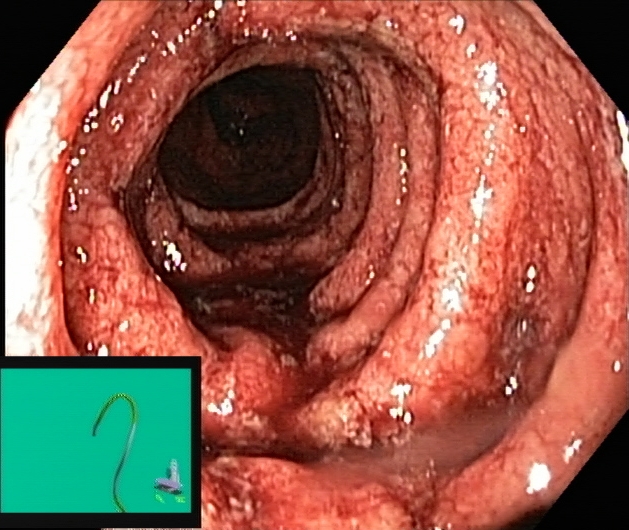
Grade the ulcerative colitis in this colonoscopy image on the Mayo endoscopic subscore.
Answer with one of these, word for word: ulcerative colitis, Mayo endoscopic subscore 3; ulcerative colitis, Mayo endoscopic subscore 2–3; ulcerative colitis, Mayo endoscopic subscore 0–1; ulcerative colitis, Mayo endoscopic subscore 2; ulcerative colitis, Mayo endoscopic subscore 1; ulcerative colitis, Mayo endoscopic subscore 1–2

ulcerative colitis, Mayo endoscopic subscore 3